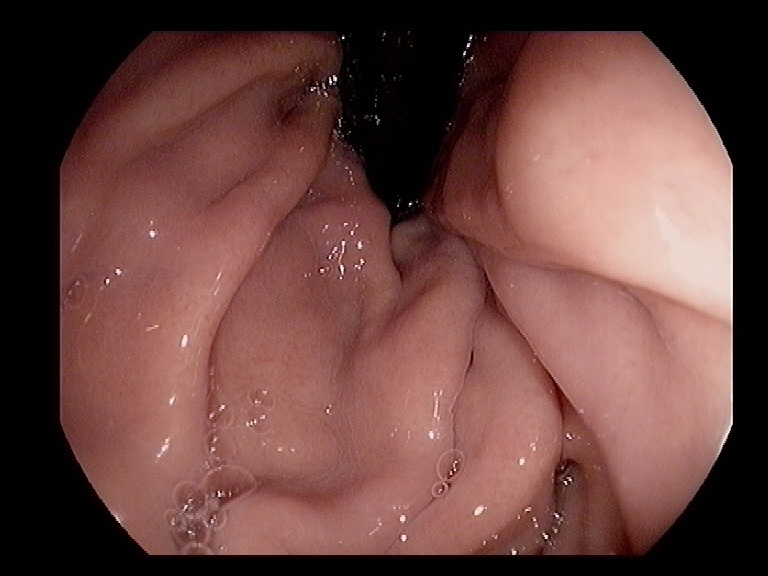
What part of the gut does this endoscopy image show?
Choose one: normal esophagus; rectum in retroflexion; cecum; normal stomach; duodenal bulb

normal stomach